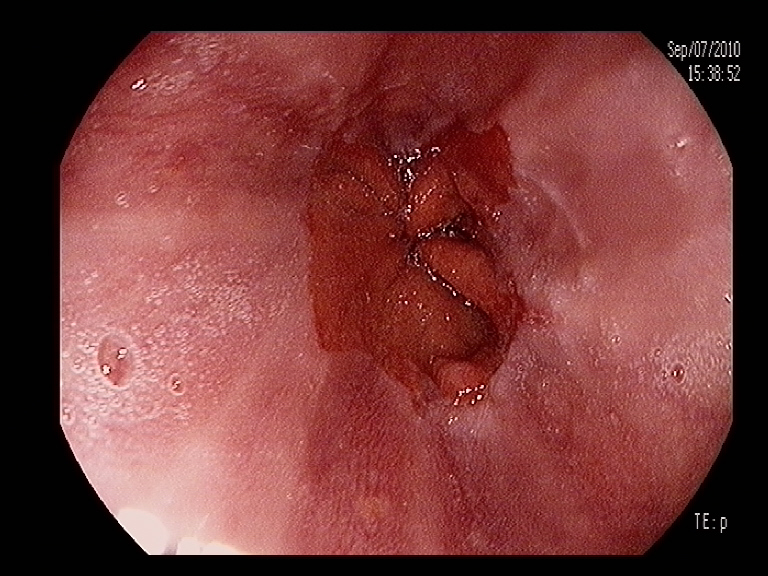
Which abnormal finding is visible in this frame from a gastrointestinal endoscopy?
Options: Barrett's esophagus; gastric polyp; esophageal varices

Barrett's esophagus